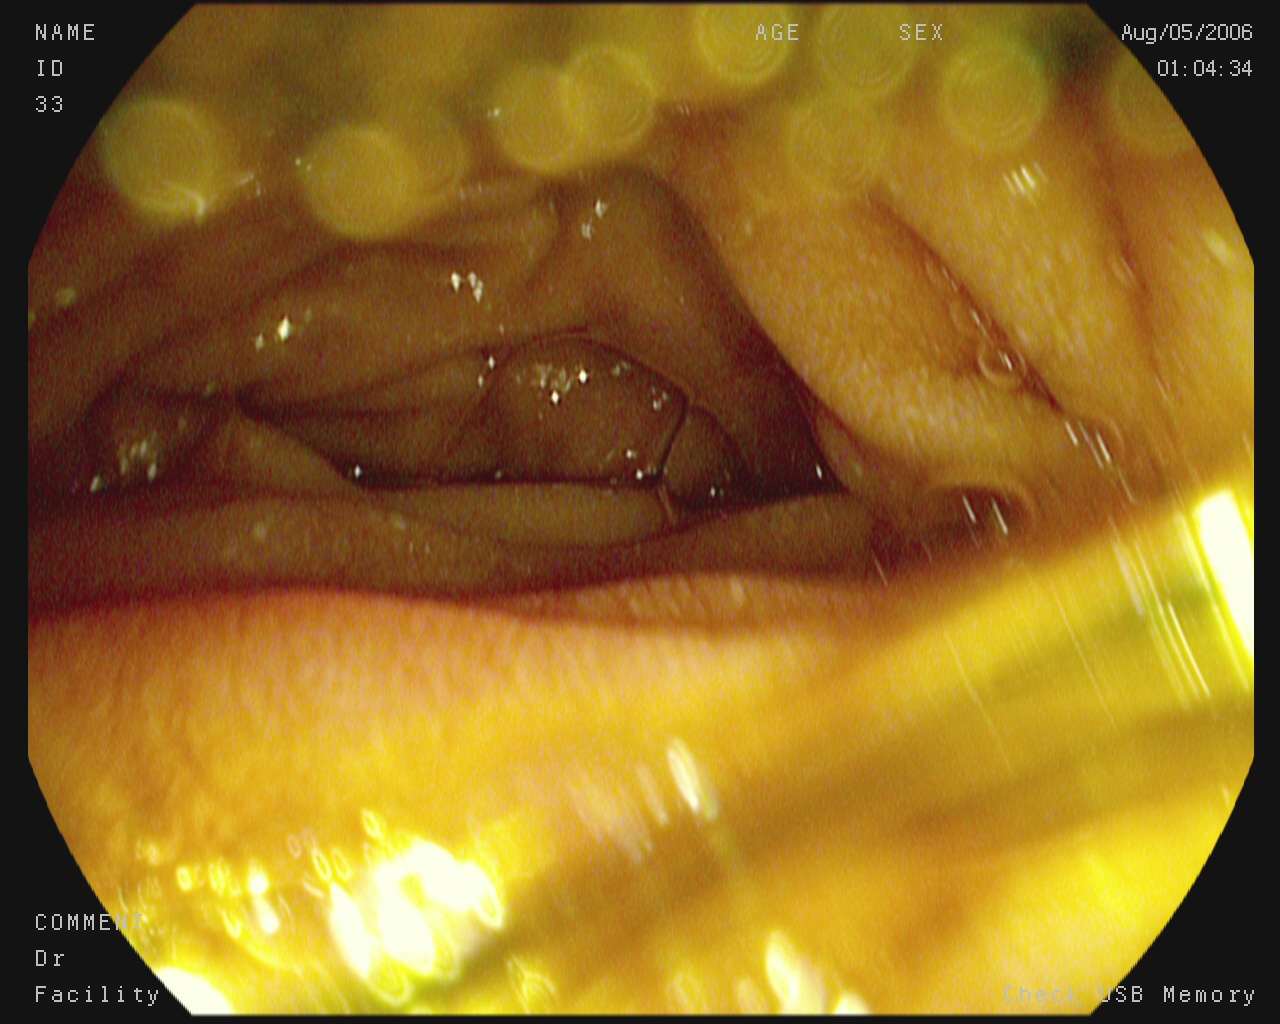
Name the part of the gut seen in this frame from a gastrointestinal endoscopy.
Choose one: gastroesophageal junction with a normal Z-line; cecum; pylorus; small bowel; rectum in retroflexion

small bowel